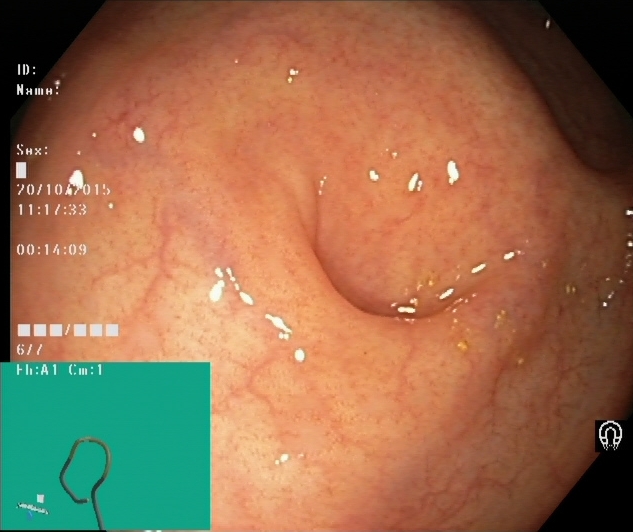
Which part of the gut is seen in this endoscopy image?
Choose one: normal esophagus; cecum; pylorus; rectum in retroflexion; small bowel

cecum